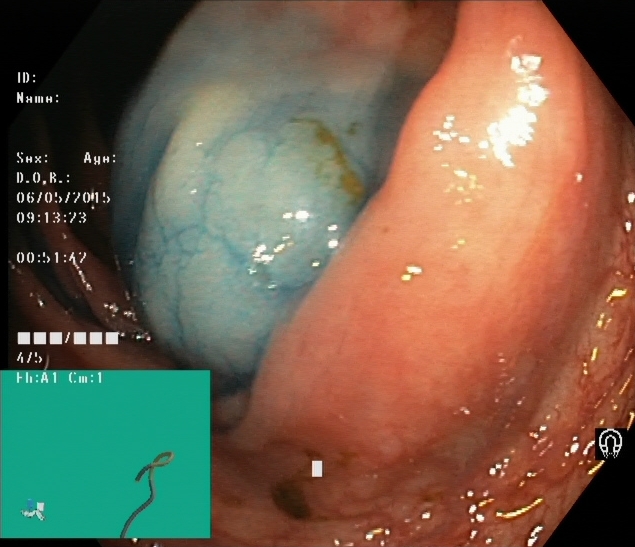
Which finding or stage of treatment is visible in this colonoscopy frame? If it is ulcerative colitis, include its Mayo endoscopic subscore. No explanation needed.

dyed and lifted polyp (pre-resection)